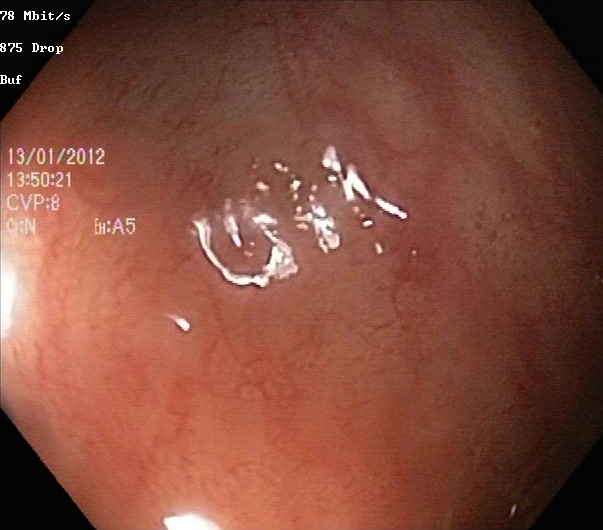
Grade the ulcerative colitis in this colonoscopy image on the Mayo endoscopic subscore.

ulcerative colitis, Mayo endoscopic subscore 1